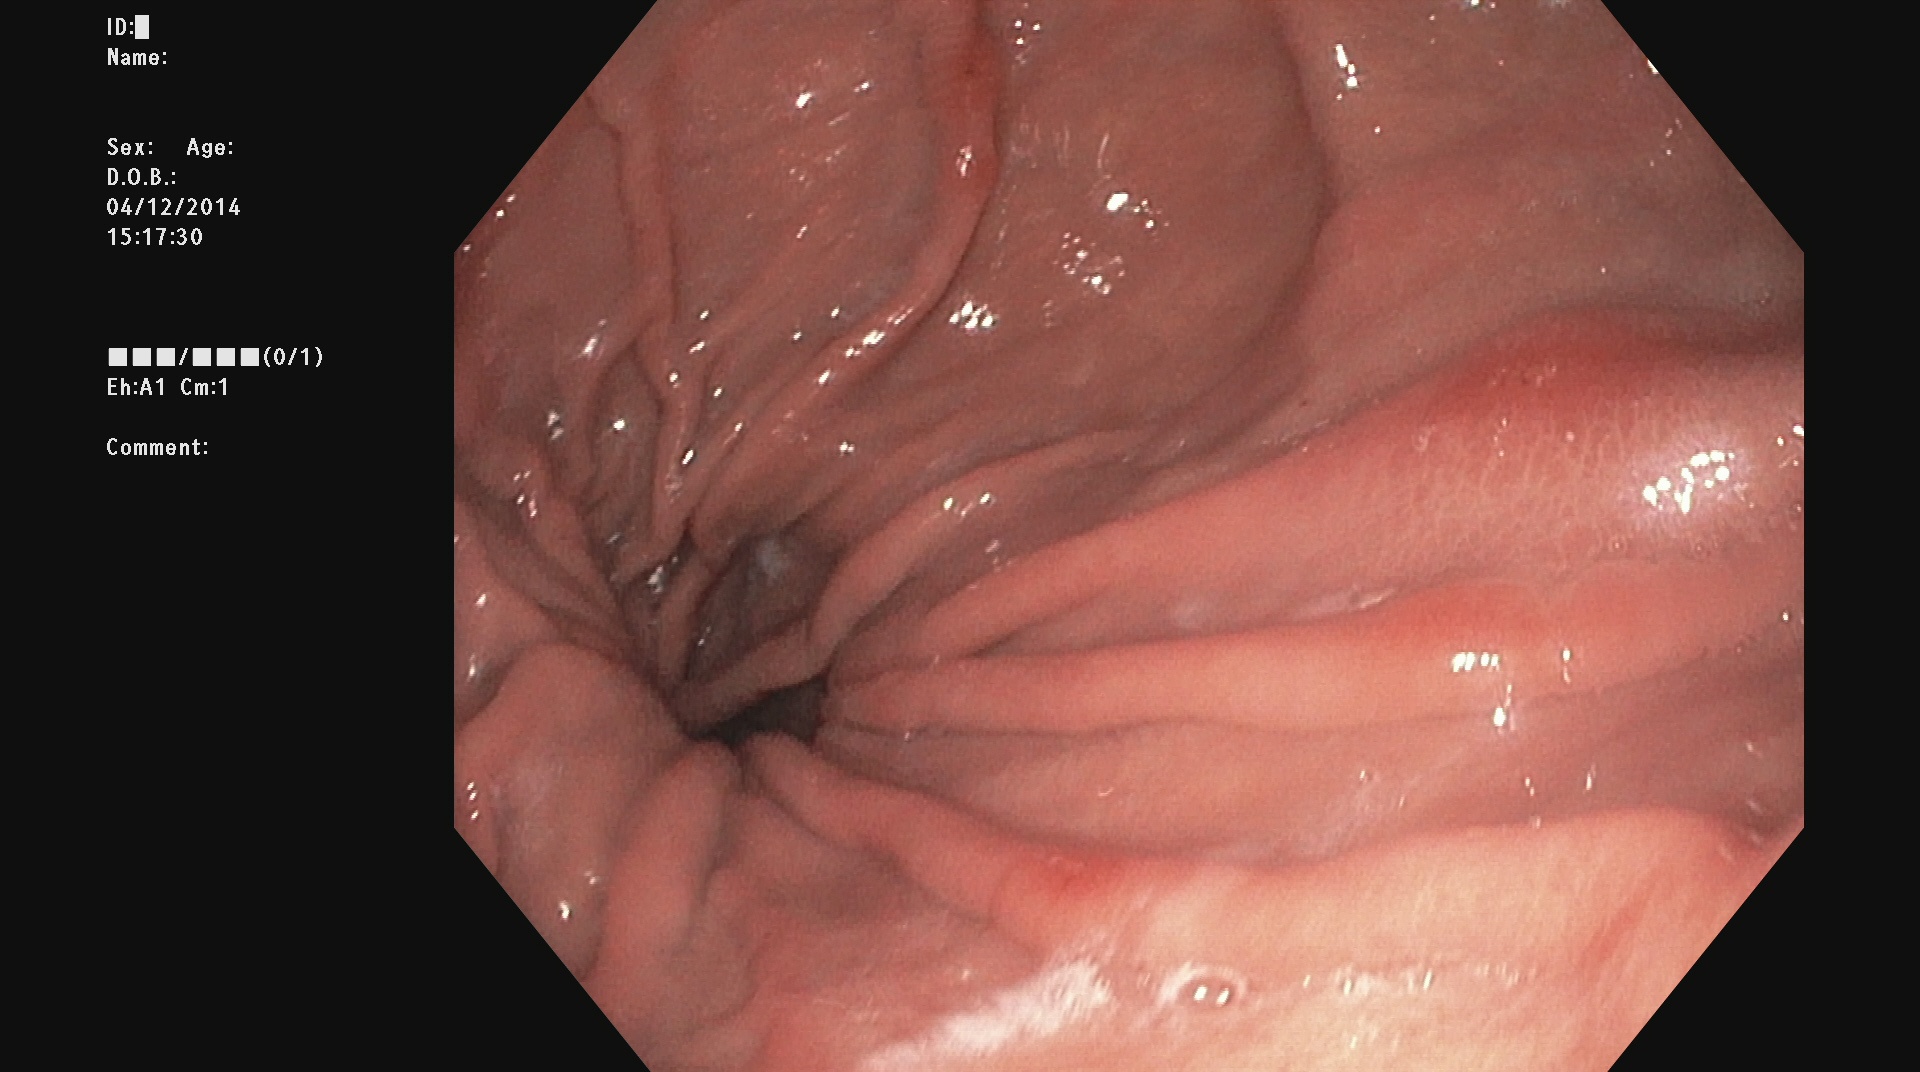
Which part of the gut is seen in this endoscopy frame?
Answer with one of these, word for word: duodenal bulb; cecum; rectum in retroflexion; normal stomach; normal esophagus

normal stomach